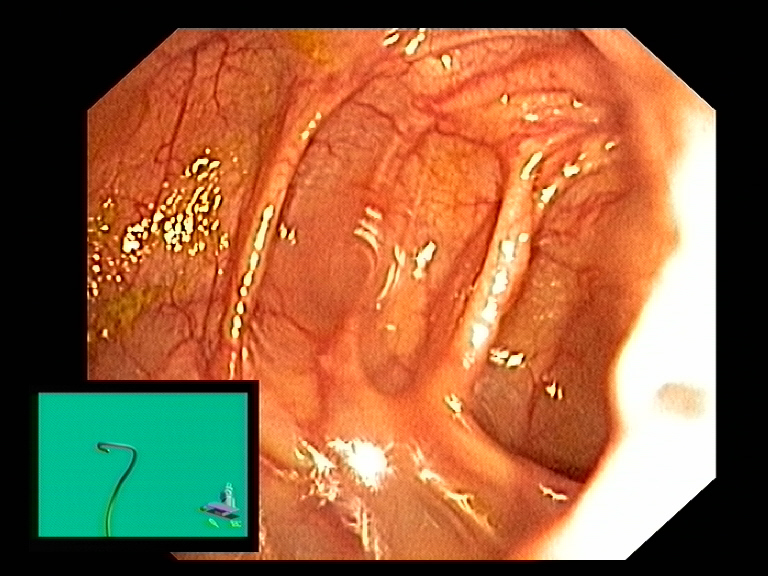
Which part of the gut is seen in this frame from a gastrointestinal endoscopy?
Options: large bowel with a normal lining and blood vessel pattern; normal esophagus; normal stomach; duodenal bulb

large bowel with a normal lining and blood vessel pattern